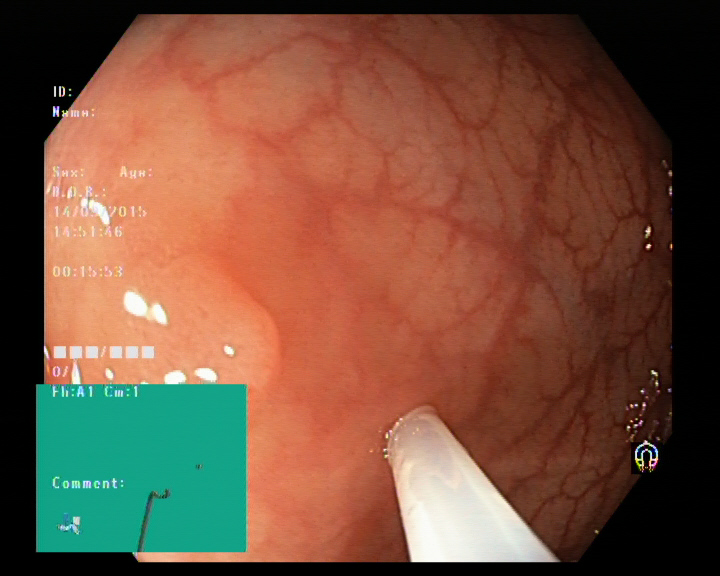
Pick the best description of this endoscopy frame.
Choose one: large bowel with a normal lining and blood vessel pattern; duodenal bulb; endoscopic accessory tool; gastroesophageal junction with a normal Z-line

endoscopic accessory tool